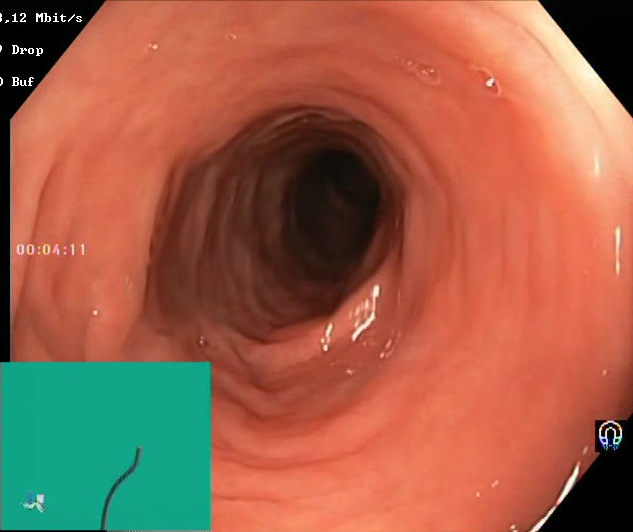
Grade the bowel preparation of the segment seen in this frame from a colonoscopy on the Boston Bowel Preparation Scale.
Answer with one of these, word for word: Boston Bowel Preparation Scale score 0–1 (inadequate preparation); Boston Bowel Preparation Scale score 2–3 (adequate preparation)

Boston Bowel Preparation Scale score 2–3 (adequate preparation)